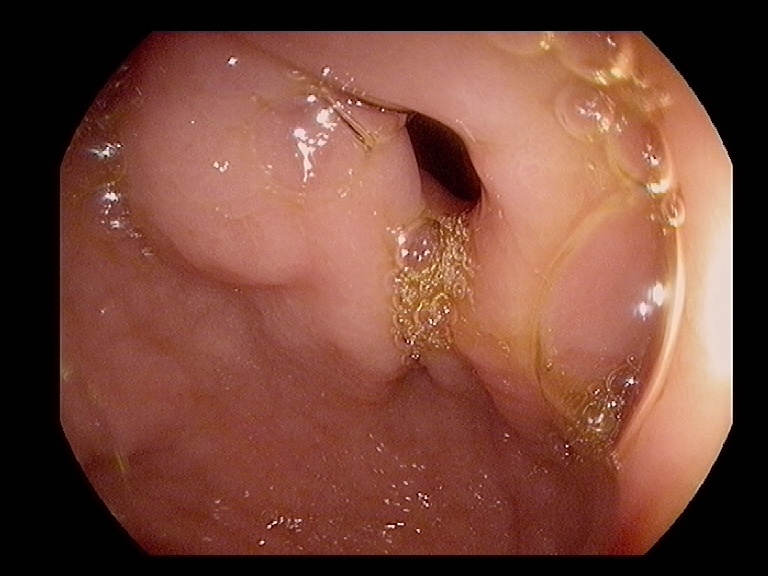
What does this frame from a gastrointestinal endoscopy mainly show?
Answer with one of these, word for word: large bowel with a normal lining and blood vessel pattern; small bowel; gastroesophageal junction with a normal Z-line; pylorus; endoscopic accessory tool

pylorus